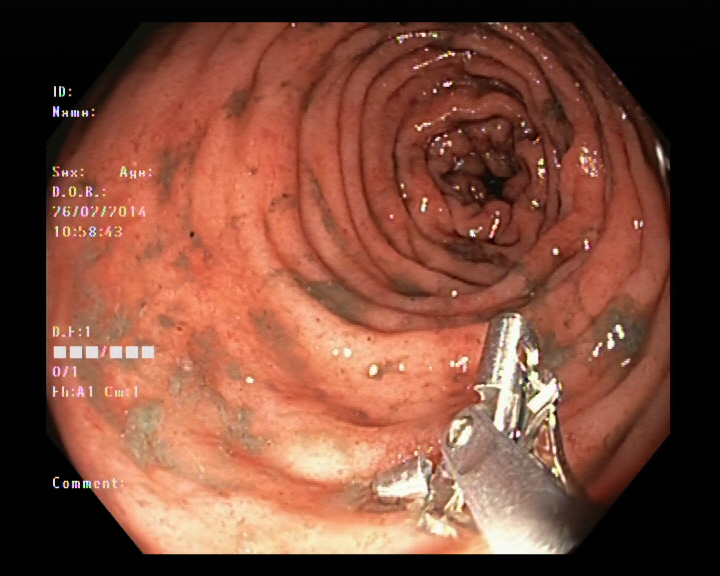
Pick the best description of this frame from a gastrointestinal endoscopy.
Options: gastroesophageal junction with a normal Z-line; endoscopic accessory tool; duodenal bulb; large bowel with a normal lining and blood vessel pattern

endoscopic accessory tool